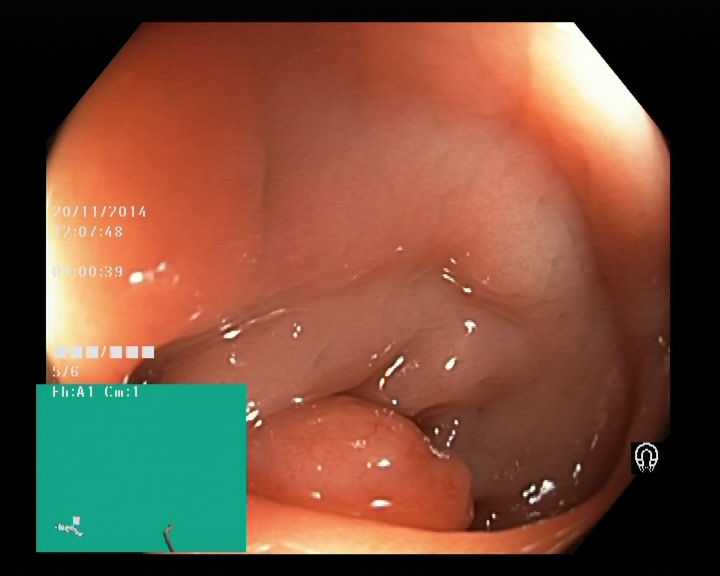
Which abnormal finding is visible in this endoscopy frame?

colon polyp